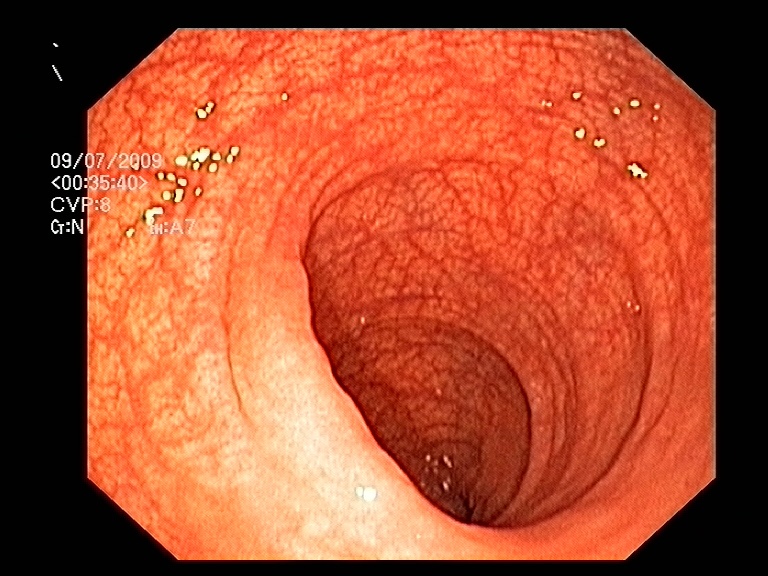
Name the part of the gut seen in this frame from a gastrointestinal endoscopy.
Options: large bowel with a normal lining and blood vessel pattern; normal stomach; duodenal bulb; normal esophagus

large bowel with a normal lining and blood vessel pattern